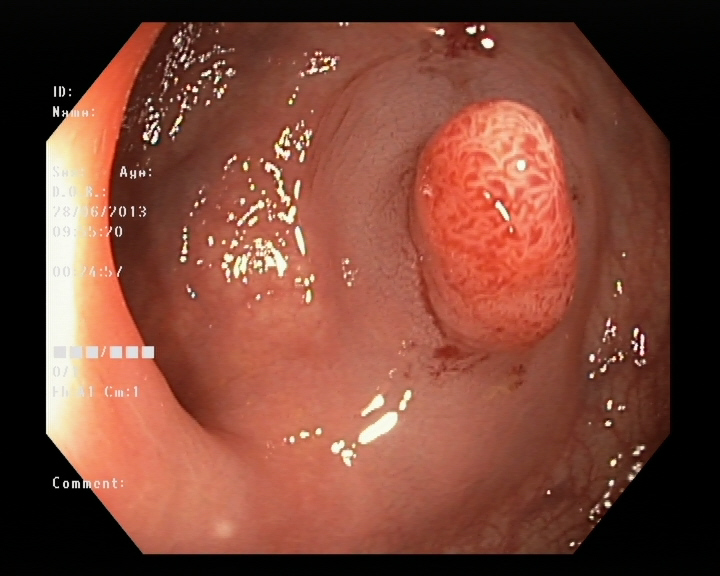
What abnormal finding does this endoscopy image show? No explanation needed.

colon polyp